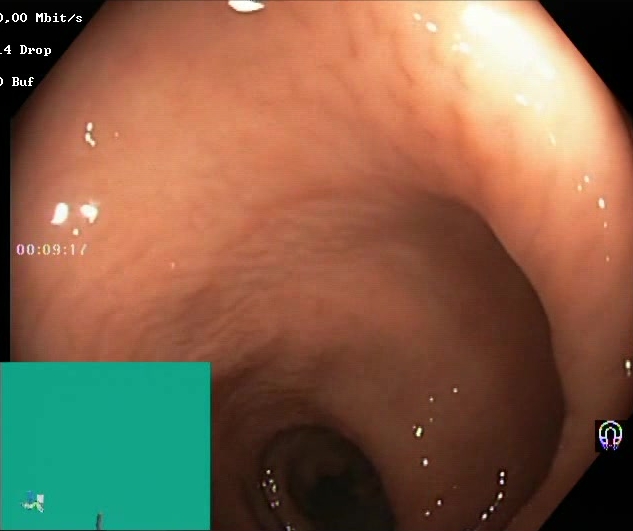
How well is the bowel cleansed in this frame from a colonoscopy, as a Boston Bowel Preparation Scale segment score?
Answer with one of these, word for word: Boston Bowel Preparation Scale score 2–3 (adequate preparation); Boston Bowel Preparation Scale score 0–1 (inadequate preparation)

Boston Bowel Preparation Scale score 2–3 (adequate preparation)